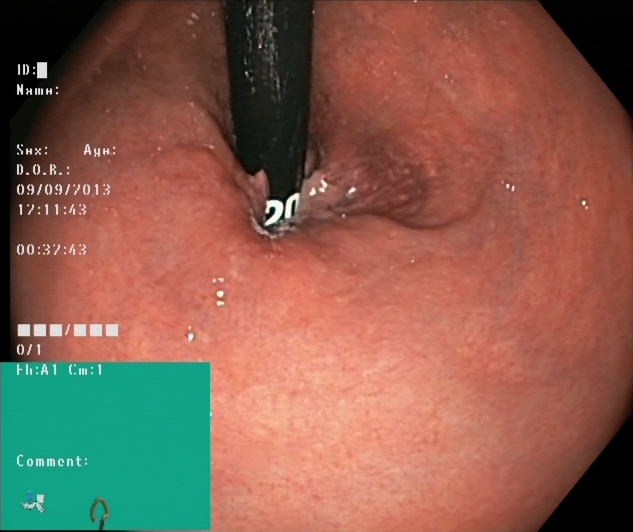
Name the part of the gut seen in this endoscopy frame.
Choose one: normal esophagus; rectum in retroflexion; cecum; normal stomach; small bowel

rectum in retroflexion